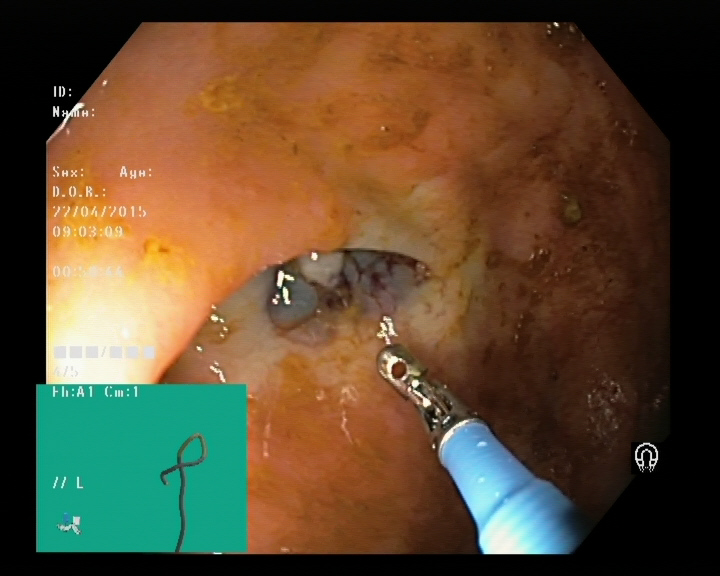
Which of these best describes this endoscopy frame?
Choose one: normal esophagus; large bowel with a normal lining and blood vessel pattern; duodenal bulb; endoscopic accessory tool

endoscopic accessory tool